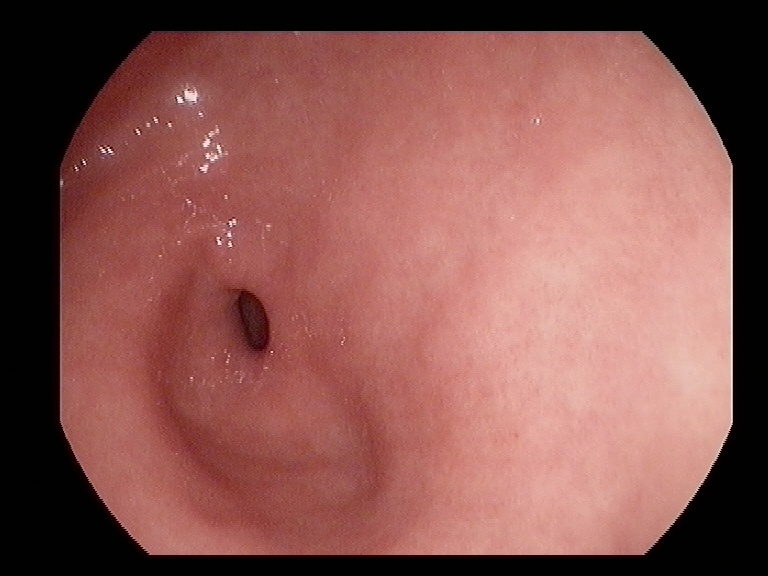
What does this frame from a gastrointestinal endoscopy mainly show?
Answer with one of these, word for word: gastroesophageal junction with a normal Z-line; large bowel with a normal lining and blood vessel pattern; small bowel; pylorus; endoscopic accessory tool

pylorus